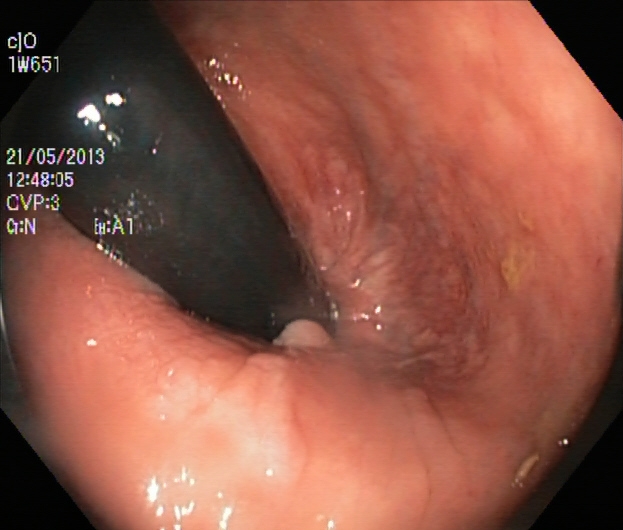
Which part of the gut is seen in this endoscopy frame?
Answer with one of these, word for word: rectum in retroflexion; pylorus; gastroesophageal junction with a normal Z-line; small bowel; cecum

rectum in retroflexion